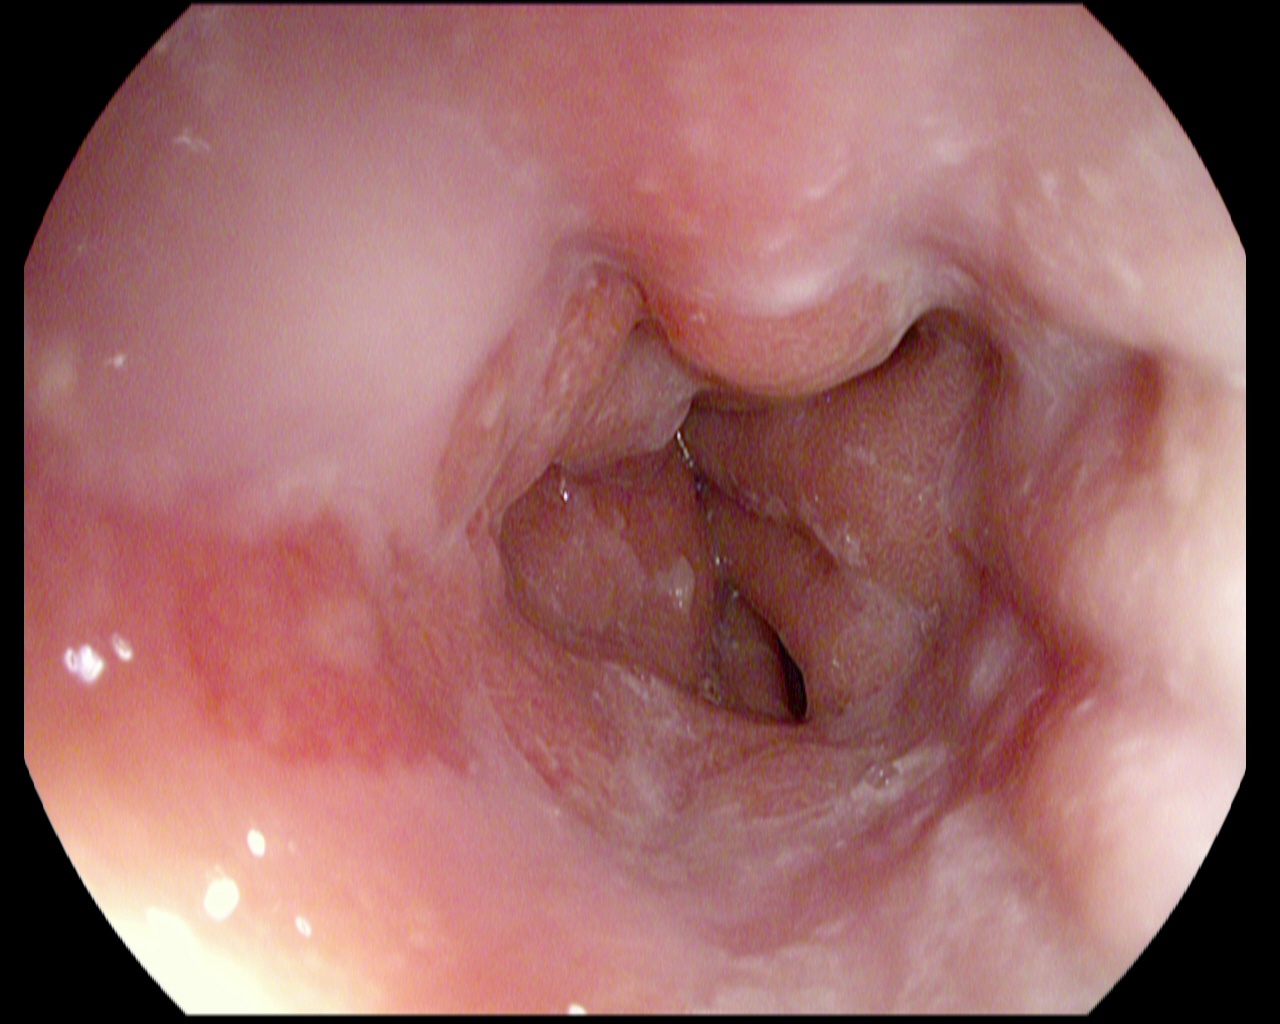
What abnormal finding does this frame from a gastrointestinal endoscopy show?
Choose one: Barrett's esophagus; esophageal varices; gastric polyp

Barrett's esophagus